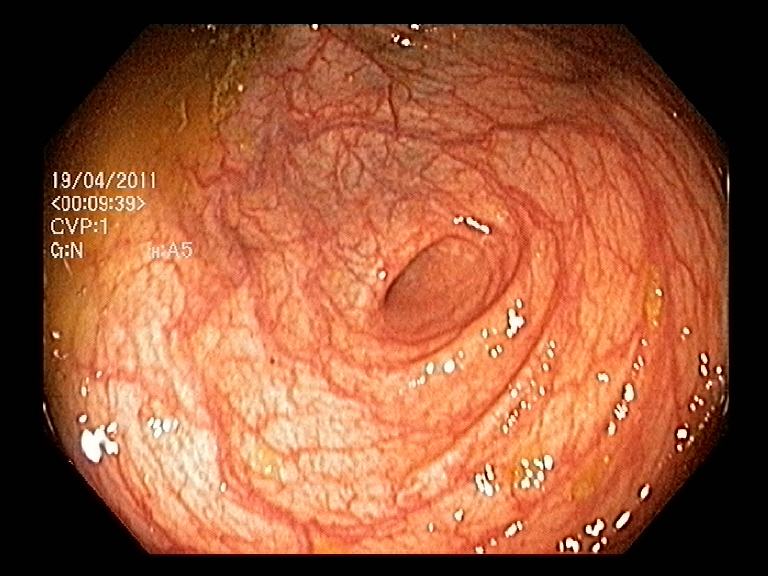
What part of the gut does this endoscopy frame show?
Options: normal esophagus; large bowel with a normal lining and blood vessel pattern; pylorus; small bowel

large bowel with a normal lining and blood vessel pattern